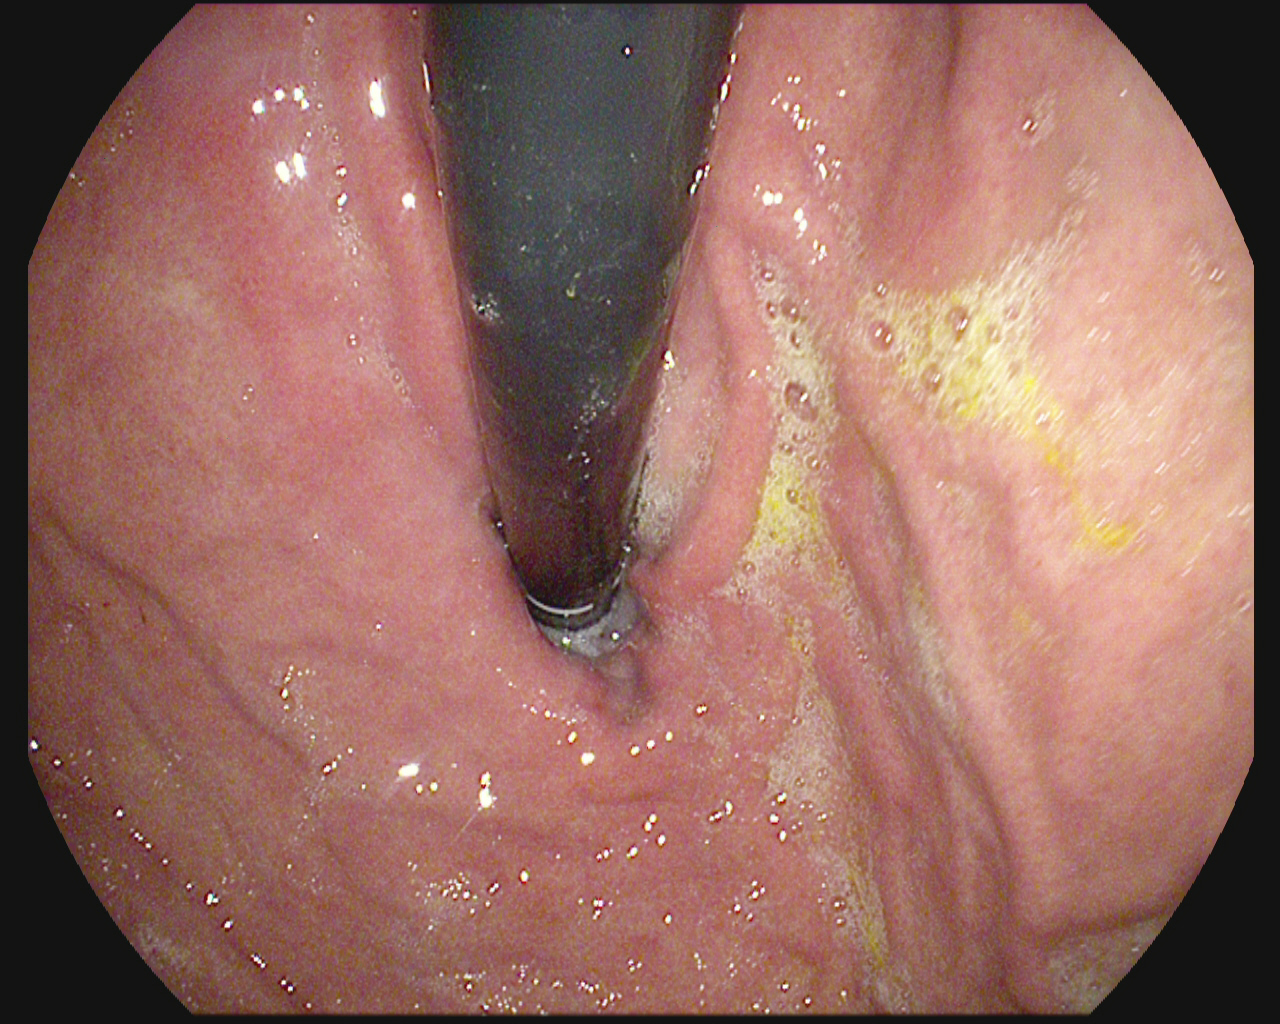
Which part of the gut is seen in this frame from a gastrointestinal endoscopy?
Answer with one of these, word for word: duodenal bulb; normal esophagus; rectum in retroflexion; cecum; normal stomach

normal stomach